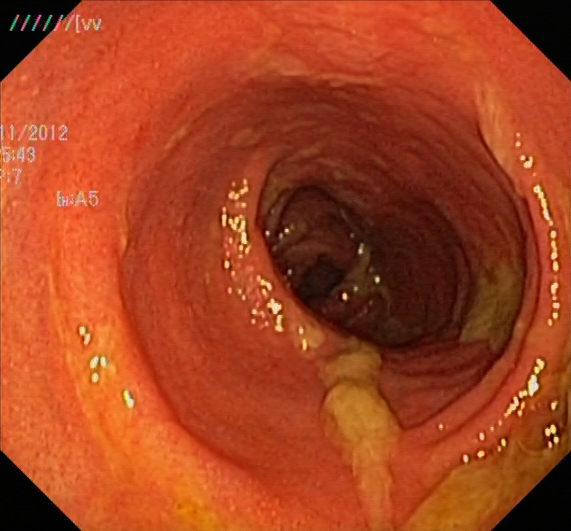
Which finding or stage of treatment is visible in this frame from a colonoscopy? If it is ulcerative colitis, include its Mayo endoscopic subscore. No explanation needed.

ulcerative colitis, Mayo endoscopic subscore 2